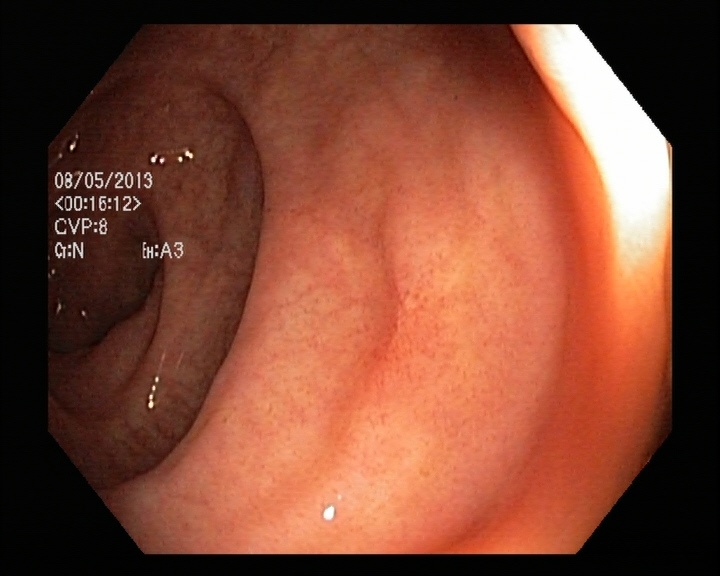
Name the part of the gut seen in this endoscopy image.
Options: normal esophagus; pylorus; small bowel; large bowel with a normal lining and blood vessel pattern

small bowel